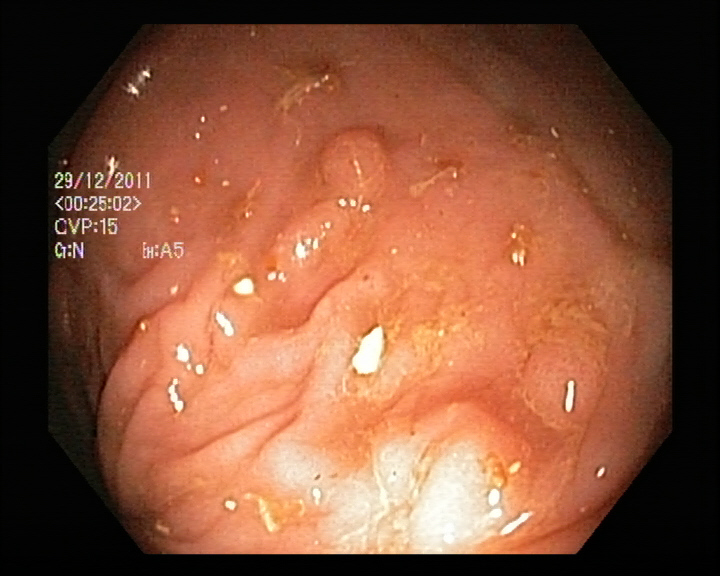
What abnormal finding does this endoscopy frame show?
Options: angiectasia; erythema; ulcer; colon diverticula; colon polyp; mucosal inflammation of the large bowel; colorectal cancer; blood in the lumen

colon polyp